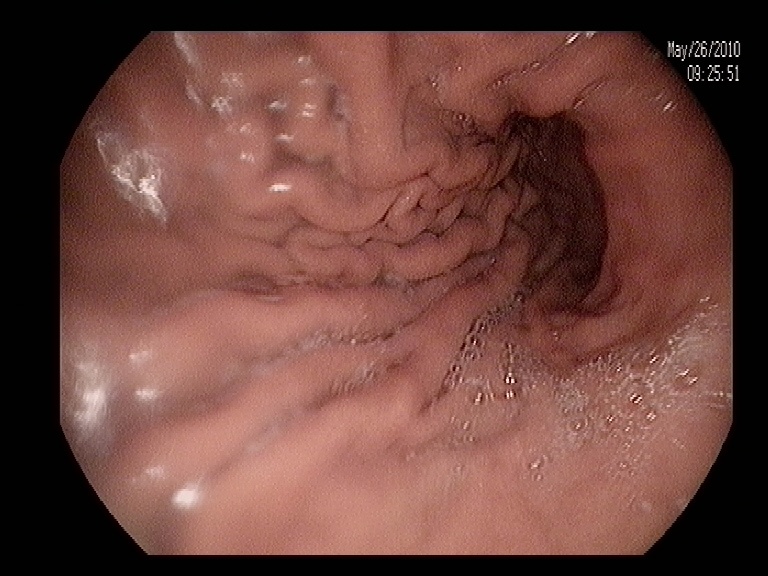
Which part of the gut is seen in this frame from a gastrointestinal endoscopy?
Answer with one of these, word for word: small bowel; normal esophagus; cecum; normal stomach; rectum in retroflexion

normal stomach